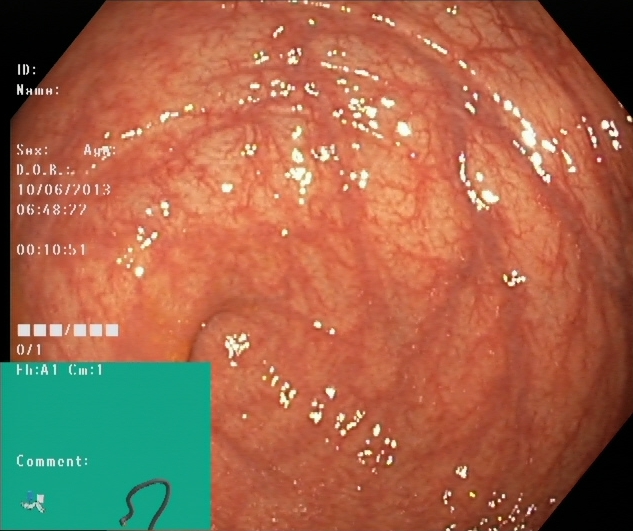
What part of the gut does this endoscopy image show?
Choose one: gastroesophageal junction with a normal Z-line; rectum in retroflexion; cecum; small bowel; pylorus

cecum